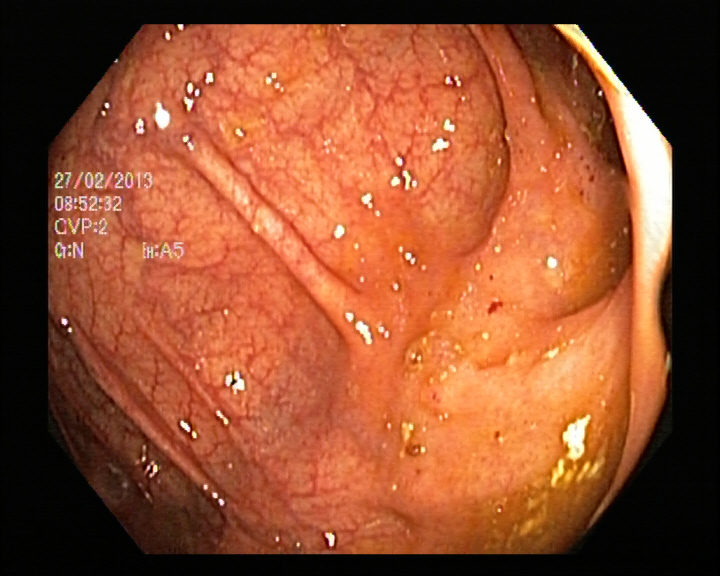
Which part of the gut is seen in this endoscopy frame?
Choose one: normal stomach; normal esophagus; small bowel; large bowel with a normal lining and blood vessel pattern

large bowel with a normal lining and blood vessel pattern